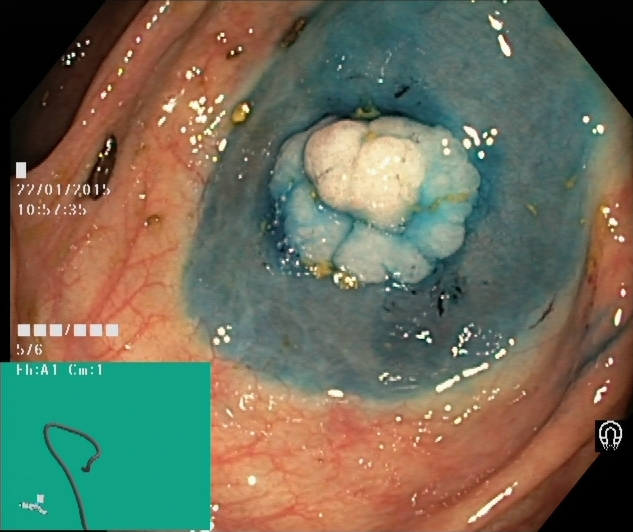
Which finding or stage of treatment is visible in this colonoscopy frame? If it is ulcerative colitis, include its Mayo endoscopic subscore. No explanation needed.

dyed and lifted polyp (pre-resection)